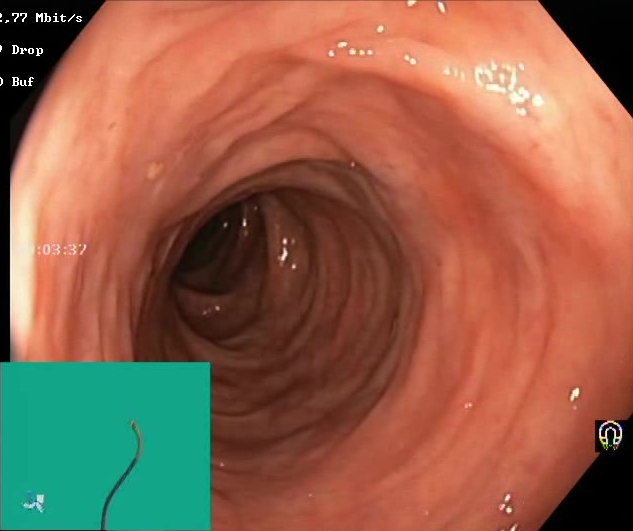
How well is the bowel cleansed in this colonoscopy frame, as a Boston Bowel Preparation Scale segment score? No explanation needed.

Boston Bowel Preparation Scale score 2–3 (adequate preparation)